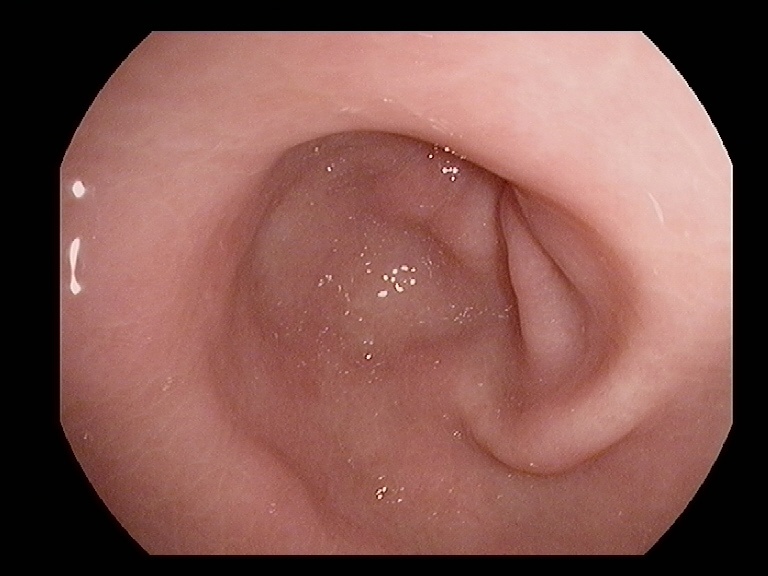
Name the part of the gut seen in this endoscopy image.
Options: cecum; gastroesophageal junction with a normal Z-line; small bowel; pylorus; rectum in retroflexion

pylorus